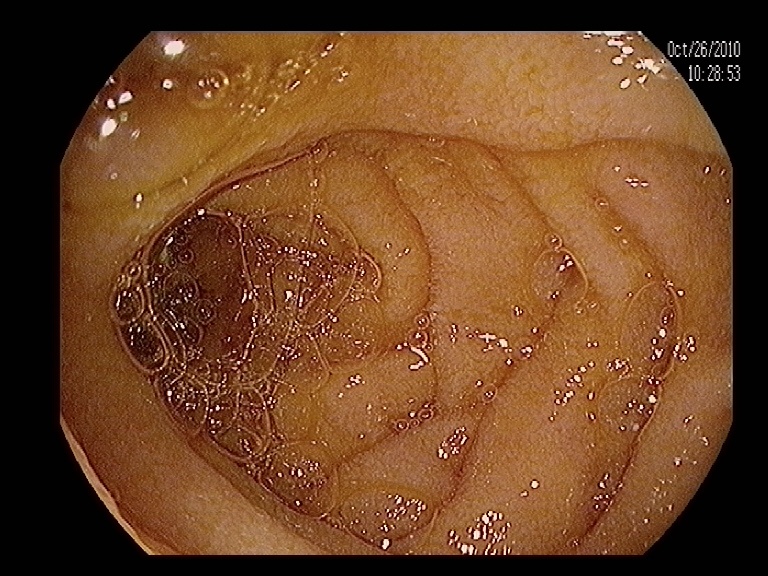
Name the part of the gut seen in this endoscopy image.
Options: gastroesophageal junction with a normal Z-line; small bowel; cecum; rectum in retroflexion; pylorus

small bowel